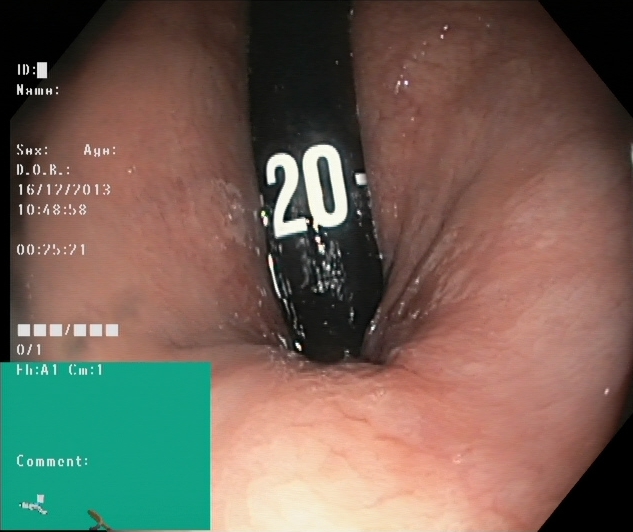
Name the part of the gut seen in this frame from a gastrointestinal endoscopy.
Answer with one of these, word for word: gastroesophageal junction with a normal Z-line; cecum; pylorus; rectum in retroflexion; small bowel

rectum in retroflexion